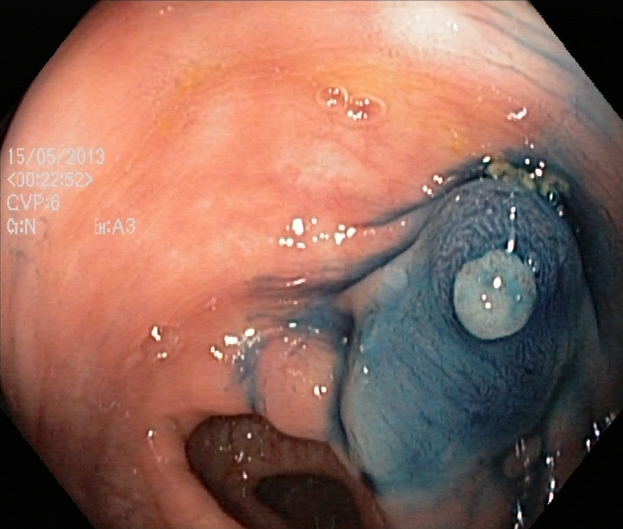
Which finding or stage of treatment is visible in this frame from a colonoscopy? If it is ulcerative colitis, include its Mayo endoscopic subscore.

dyed and lifted polyp (pre-resection)